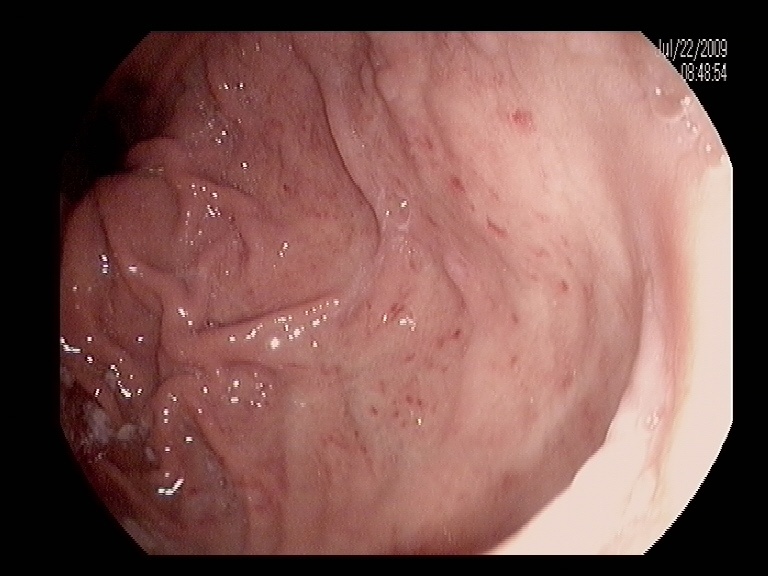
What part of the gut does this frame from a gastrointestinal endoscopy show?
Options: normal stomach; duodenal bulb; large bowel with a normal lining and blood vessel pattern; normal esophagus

normal stomach